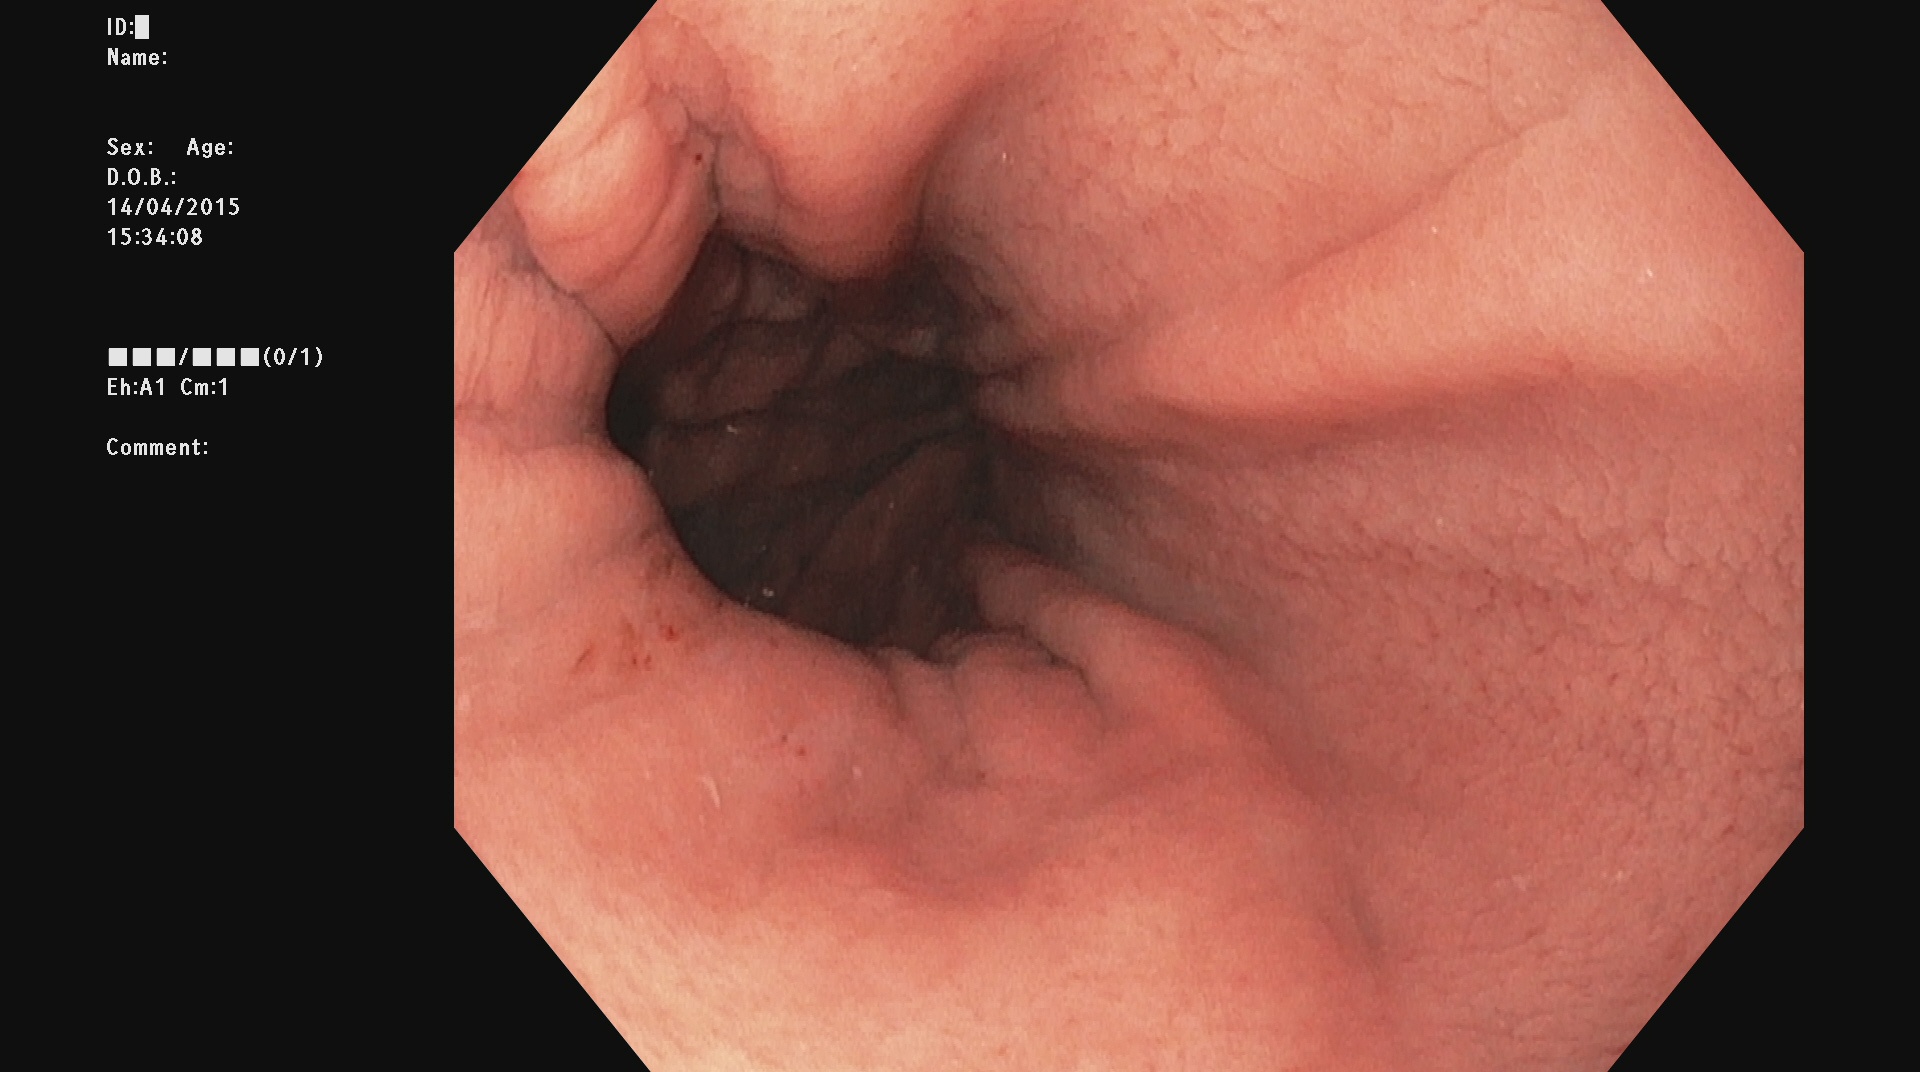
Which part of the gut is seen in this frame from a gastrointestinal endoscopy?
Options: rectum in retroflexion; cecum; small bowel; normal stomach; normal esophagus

normal stomach